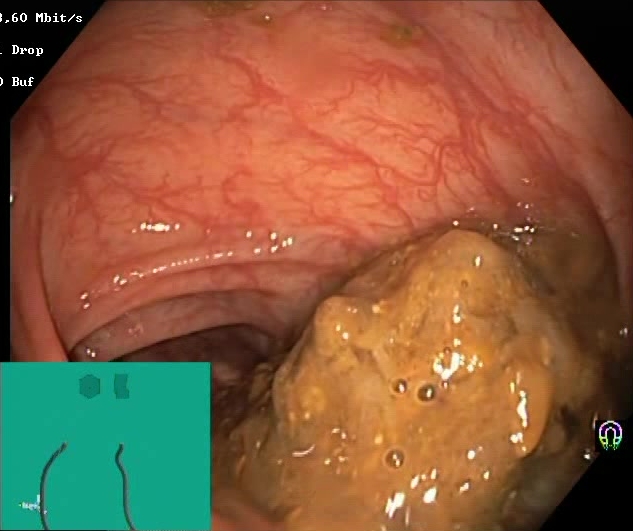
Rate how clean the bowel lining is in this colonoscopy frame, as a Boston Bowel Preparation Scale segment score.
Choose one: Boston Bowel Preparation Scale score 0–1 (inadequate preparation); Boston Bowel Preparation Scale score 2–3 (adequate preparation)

Boston Bowel Preparation Scale score 0–1 (inadequate preparation)